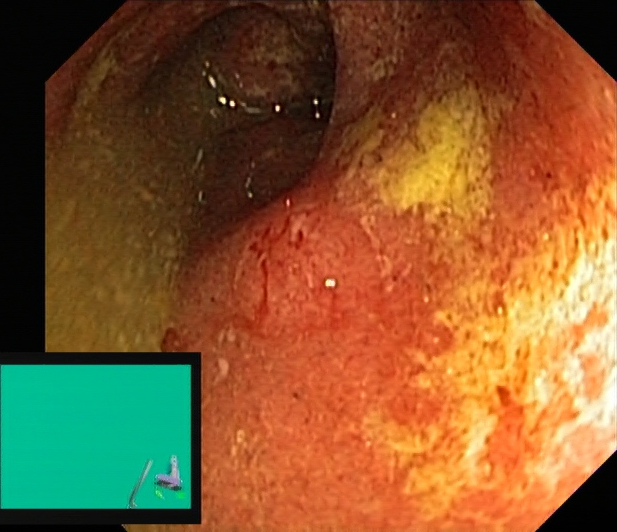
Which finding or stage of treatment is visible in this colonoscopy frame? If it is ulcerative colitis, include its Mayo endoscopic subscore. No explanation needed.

ulcerative colitis, Mayo endoscopic subscore 2